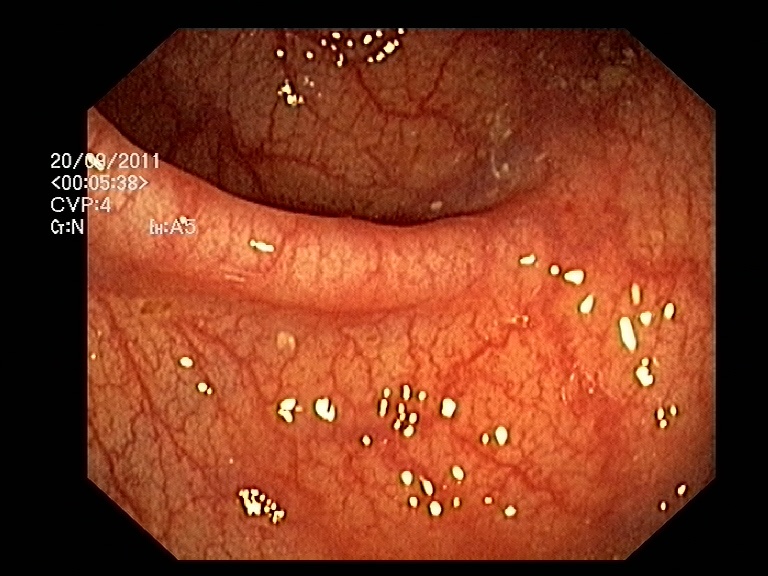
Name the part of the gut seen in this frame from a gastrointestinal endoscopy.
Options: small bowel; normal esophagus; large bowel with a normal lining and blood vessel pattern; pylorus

large bowel with a normal lining and blood vessel pattern